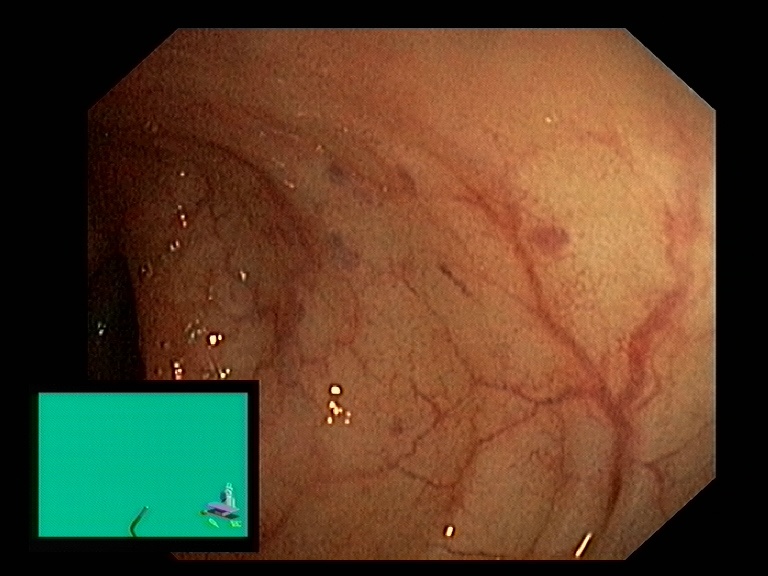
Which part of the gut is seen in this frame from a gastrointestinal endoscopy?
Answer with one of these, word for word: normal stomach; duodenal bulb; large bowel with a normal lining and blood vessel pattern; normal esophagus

large bowel with a normal lining and blood vessel pattern